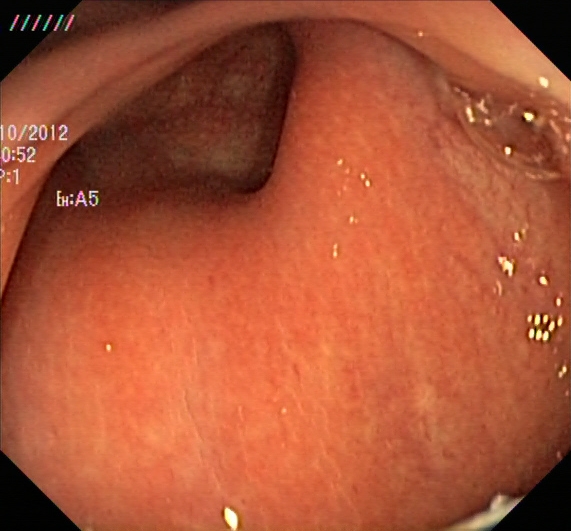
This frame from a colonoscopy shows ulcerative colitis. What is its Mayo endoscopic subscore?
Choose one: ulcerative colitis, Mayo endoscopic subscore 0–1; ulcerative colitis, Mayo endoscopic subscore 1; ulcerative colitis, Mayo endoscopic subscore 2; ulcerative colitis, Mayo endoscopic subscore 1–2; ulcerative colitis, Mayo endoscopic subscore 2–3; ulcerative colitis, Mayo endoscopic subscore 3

ulcerative colitis, Mayo endoscopic subscore 1